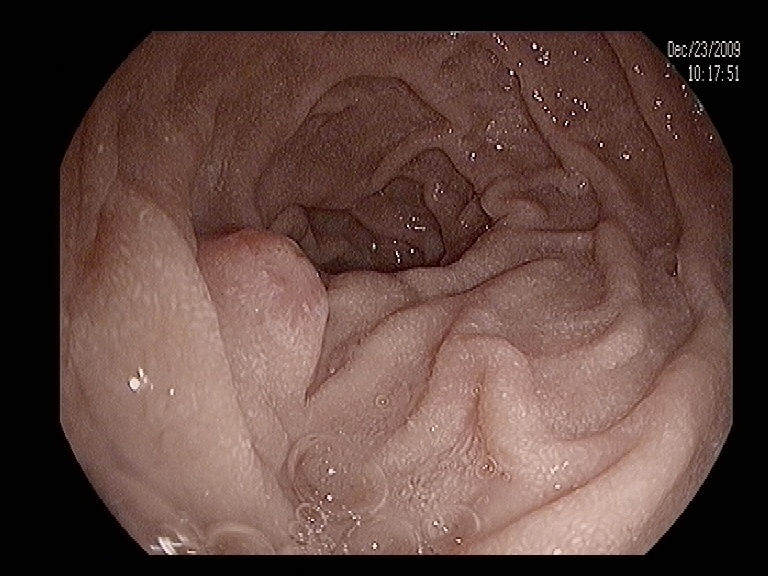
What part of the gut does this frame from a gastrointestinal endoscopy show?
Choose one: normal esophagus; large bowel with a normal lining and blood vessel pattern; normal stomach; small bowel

small bowel